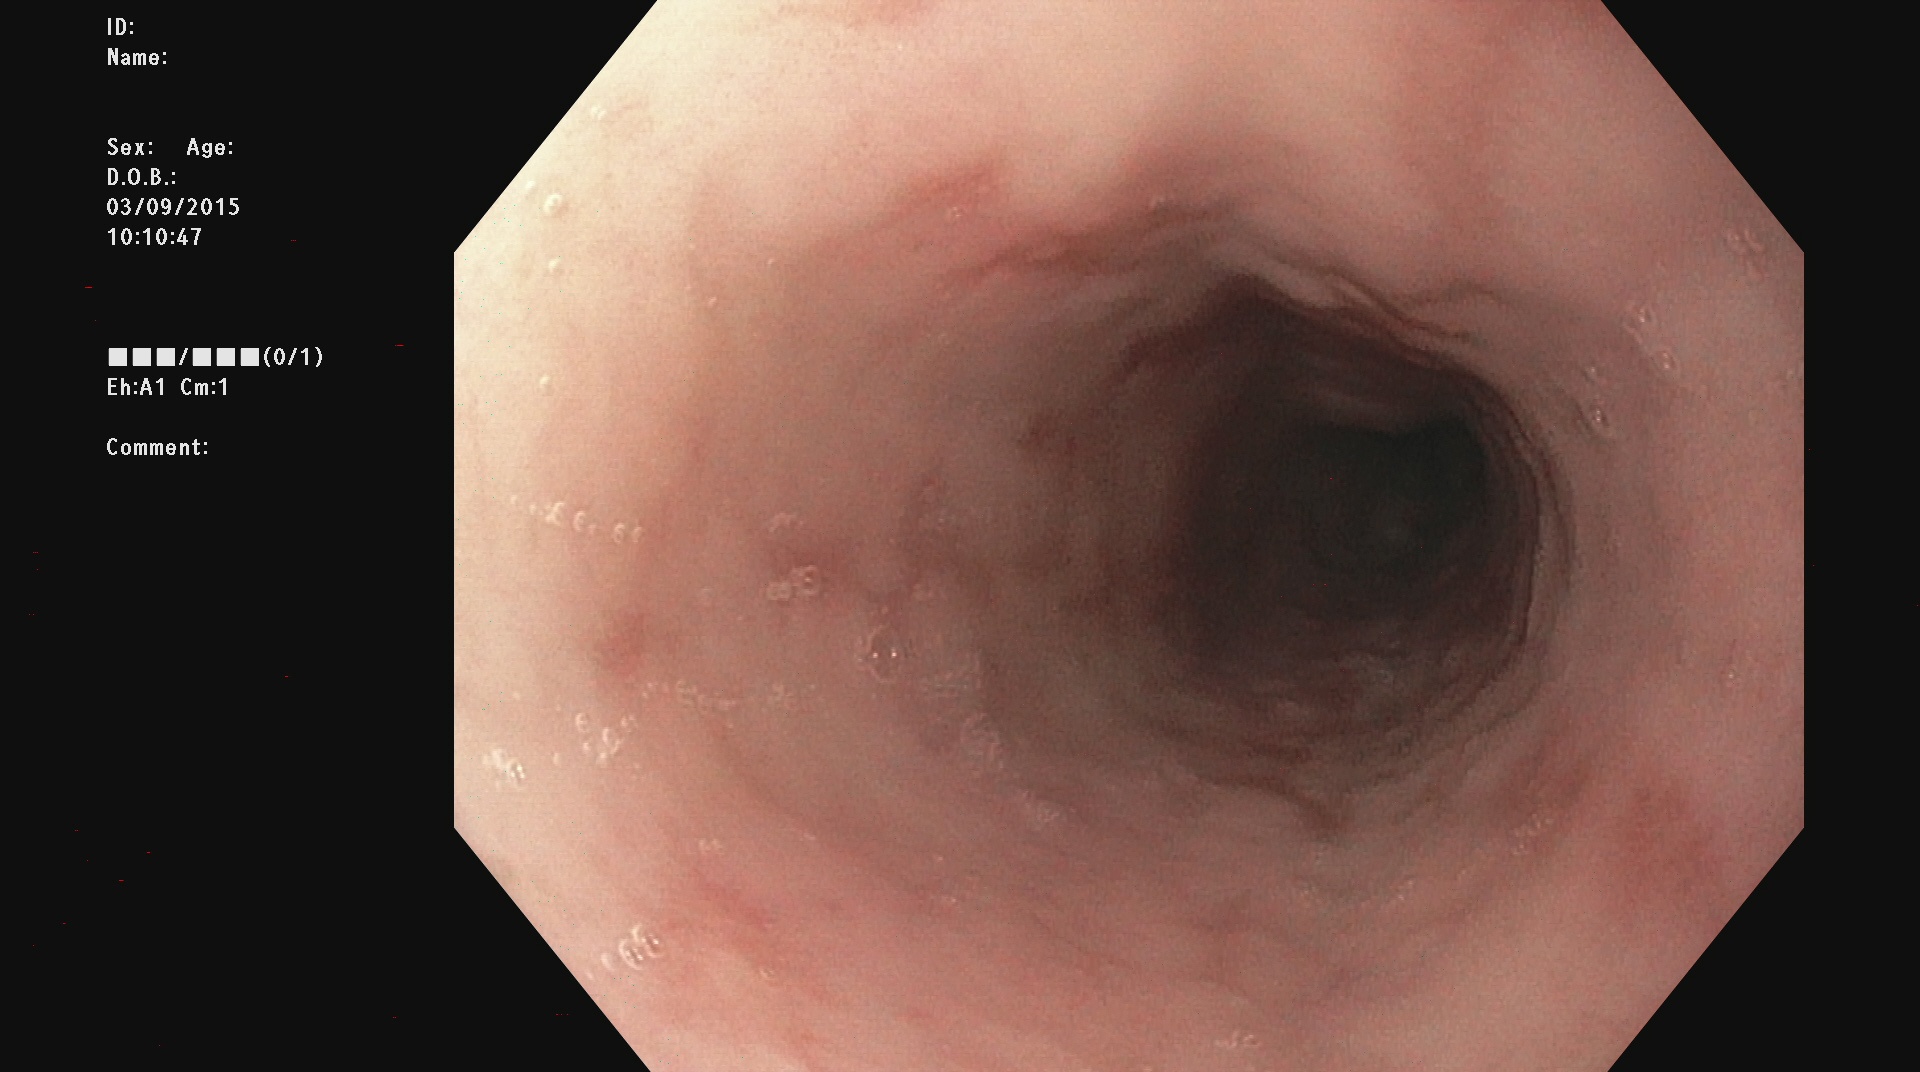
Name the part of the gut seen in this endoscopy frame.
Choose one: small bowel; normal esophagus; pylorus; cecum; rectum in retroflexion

normal esophagus